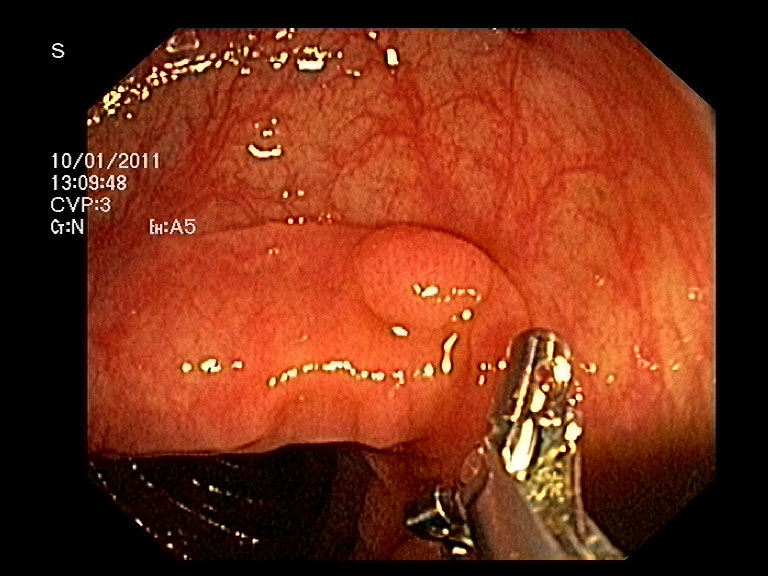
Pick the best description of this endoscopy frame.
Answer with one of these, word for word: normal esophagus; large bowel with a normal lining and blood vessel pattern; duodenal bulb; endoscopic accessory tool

endoscopic accessory tool